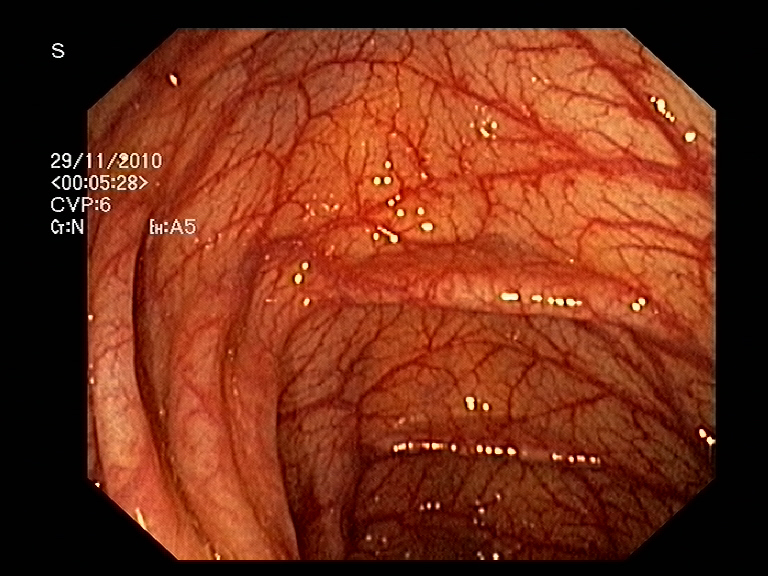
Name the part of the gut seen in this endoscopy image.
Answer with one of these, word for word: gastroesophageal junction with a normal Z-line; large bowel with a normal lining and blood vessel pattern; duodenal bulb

large bowel with a normal lining and blood vessel pattern